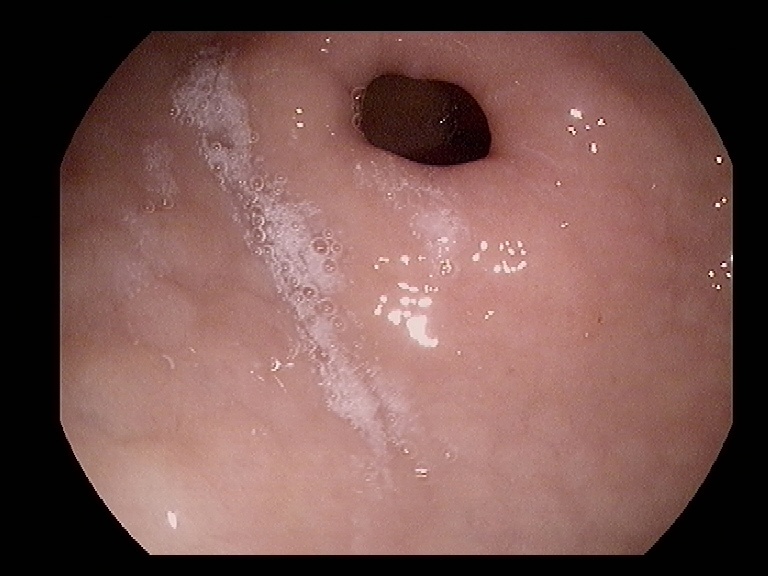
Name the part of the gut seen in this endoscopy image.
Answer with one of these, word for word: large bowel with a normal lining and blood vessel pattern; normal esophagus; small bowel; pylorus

pylorus